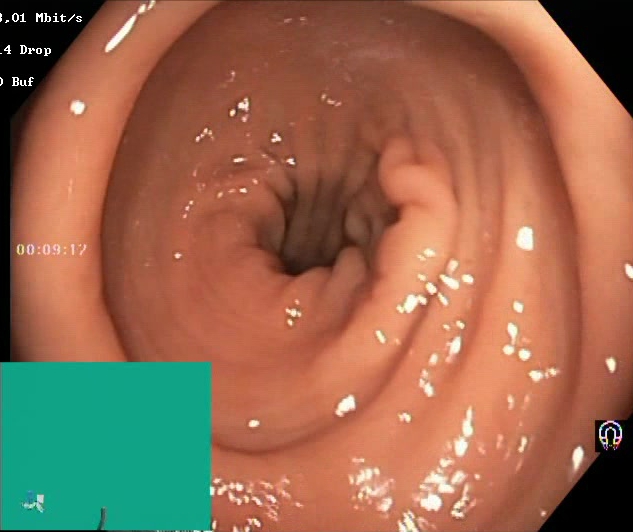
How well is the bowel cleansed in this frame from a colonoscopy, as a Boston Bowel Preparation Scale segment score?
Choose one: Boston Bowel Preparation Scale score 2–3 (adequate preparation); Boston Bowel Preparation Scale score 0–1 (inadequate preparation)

Boston Bowel Preparation Scale score 2–3 (adequate preparation)